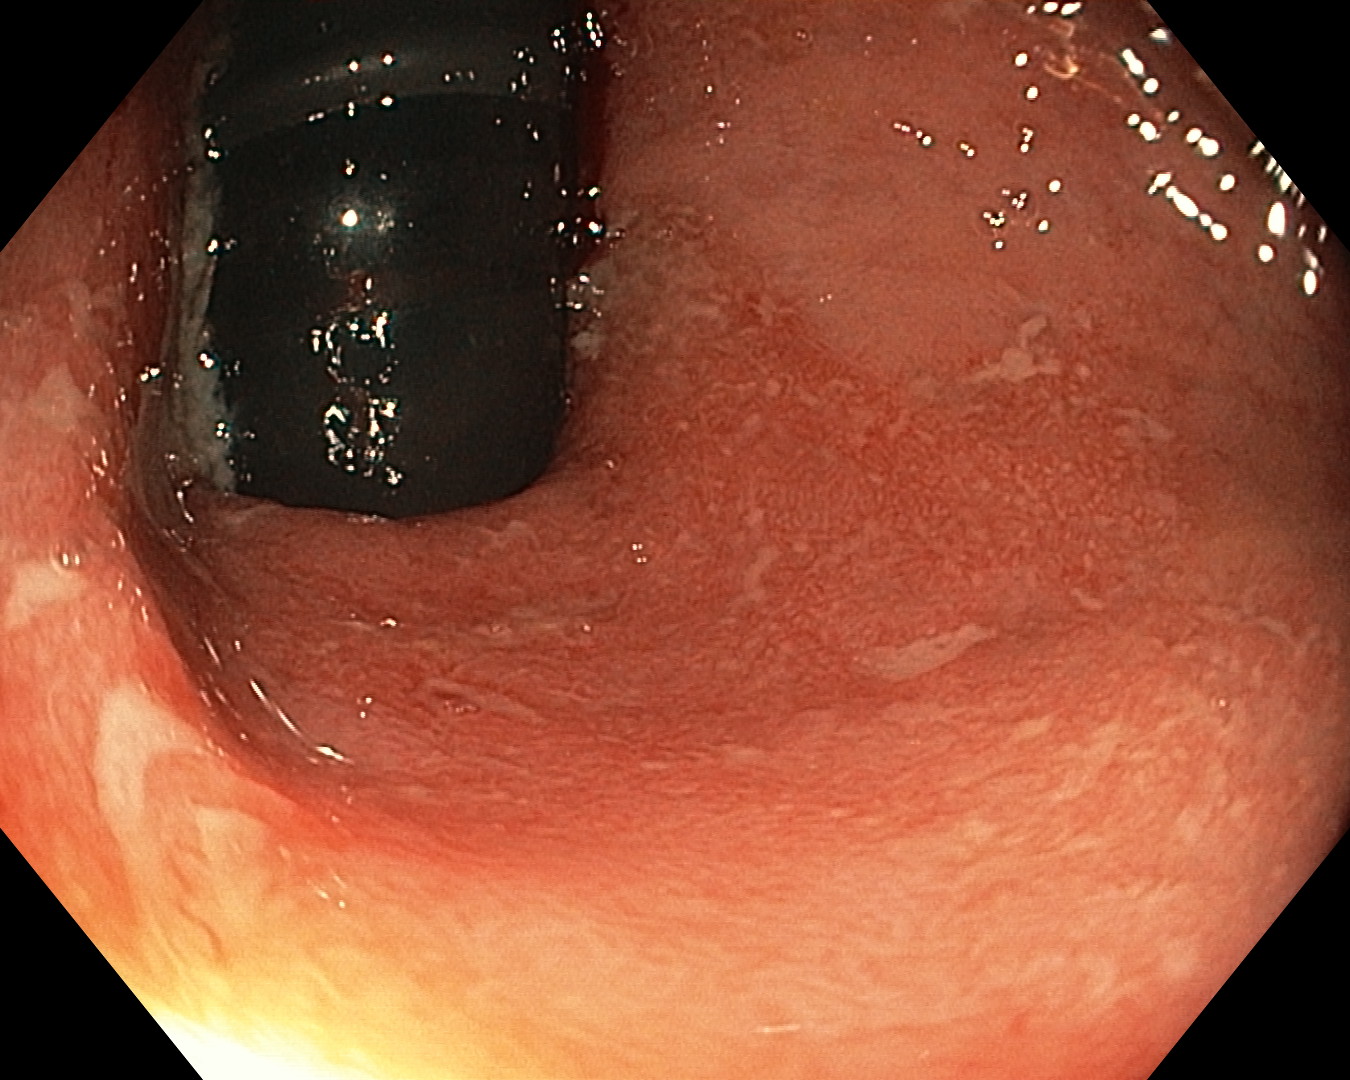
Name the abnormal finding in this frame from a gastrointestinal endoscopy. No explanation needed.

mucosal inflammation of the large bowel